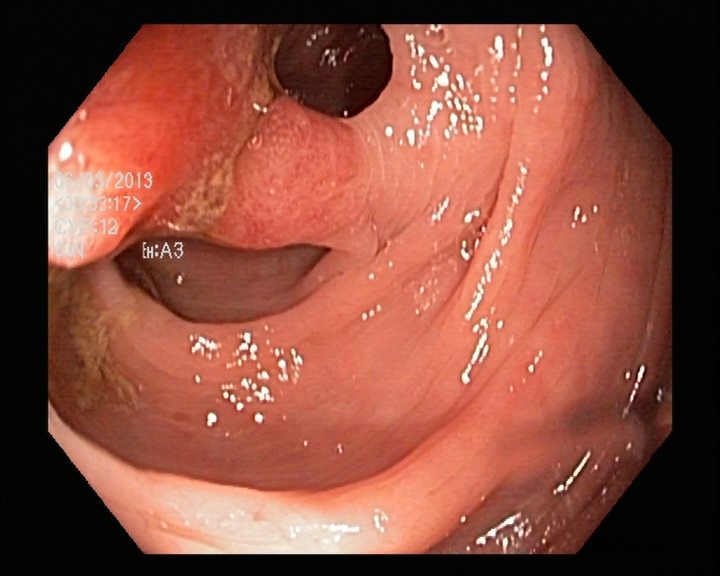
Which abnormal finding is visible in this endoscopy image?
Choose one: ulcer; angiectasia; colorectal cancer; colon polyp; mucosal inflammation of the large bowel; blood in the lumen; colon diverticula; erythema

colon polyp